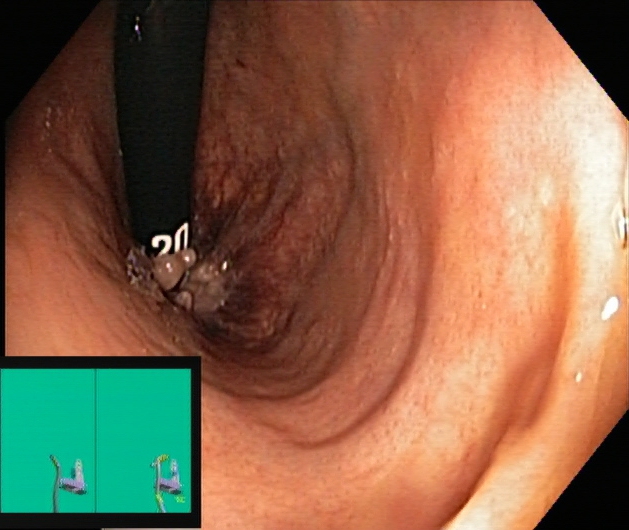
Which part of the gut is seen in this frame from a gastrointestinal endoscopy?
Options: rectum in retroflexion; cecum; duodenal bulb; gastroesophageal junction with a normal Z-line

rectum in retroflexion